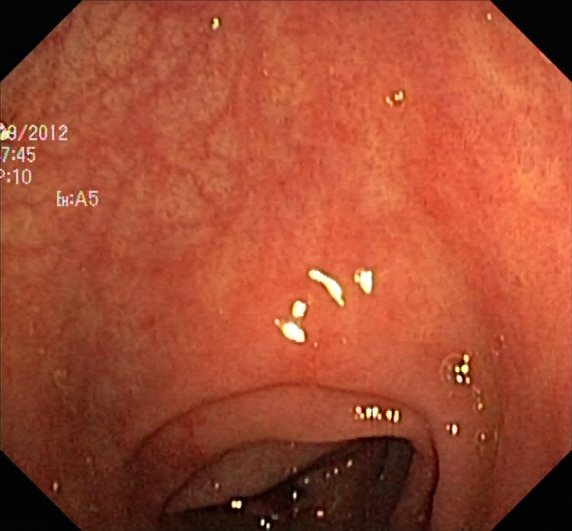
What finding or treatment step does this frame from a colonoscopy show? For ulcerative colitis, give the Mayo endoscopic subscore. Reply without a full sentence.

ulcerative colitis, Mayo endoscopic subscore 1